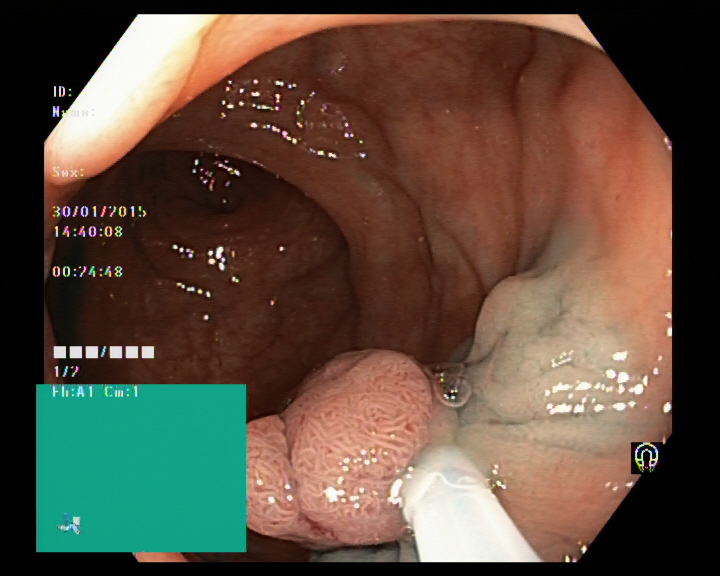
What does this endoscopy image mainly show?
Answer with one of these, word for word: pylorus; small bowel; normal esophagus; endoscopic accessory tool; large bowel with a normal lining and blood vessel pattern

endoscopic accessory tool